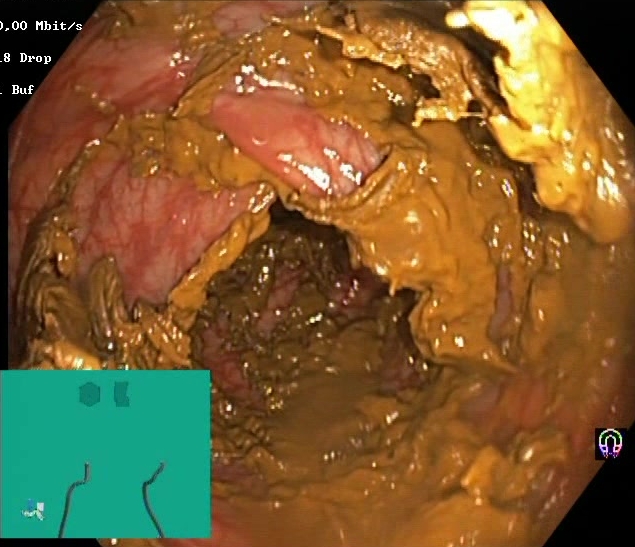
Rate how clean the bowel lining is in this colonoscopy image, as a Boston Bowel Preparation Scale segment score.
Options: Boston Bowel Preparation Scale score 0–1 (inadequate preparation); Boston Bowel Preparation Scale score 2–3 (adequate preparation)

Boston Bowel Preparation Scale score 0–1 (inadequate preparation)